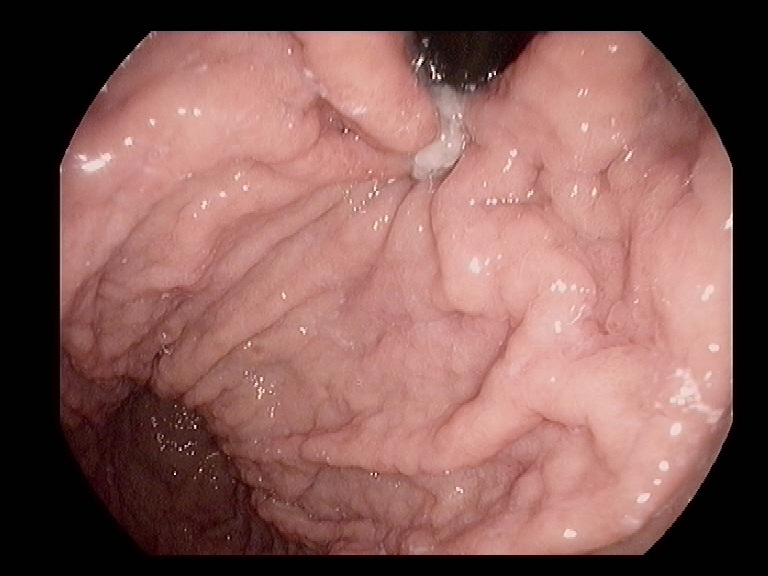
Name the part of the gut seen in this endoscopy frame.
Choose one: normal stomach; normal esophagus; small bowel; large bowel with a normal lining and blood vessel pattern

normal stomach